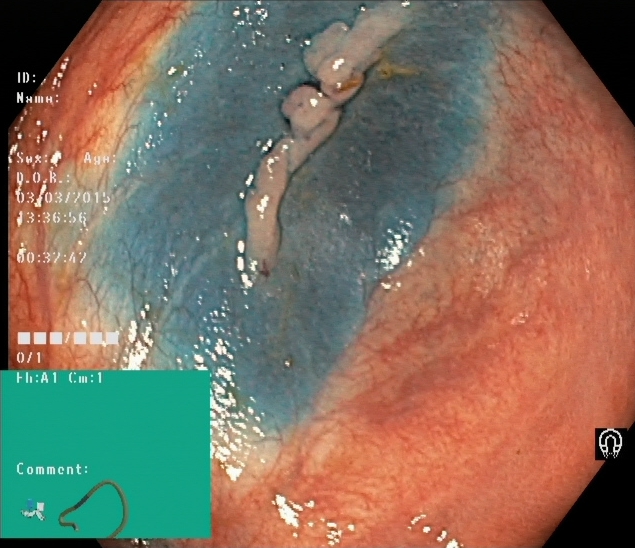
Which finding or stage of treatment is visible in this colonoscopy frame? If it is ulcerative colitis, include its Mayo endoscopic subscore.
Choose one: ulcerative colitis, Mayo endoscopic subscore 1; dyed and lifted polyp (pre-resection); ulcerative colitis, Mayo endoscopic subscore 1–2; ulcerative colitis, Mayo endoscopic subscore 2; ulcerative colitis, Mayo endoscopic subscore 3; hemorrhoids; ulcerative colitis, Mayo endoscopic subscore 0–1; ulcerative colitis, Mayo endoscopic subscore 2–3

dyed and lifted polyp (pre-resection)